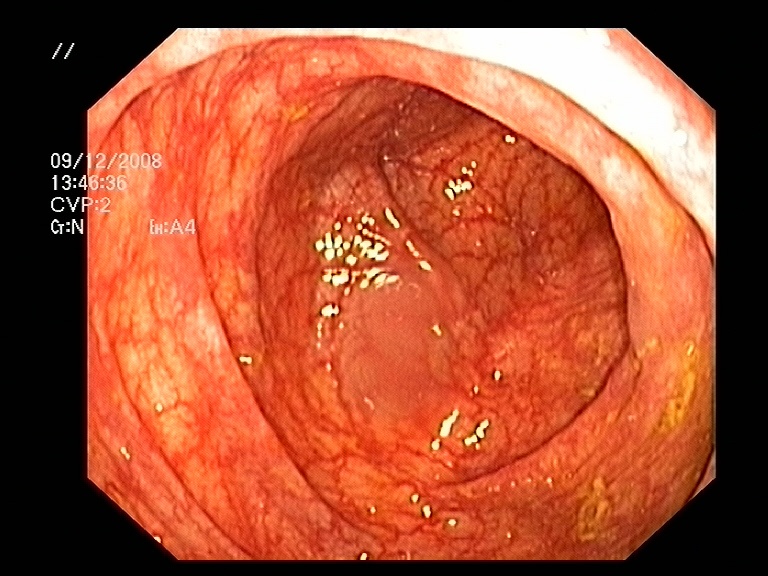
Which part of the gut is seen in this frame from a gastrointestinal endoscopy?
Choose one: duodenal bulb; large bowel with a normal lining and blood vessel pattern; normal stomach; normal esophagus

large bowel with a normal lining and blood vessel pattern